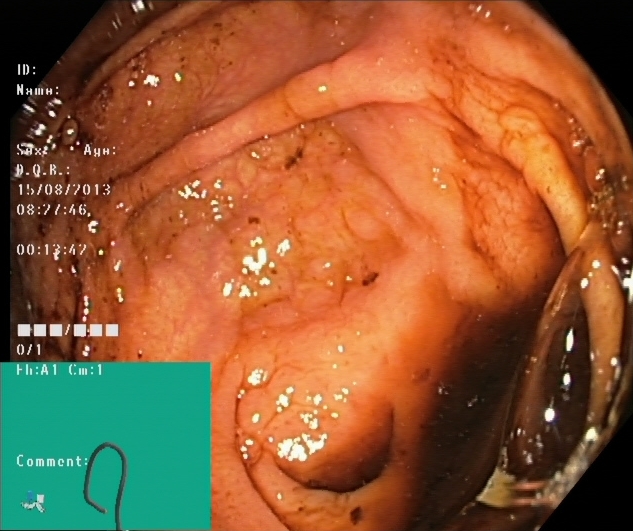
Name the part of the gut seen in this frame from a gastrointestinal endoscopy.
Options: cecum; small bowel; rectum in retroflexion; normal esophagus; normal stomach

cecum